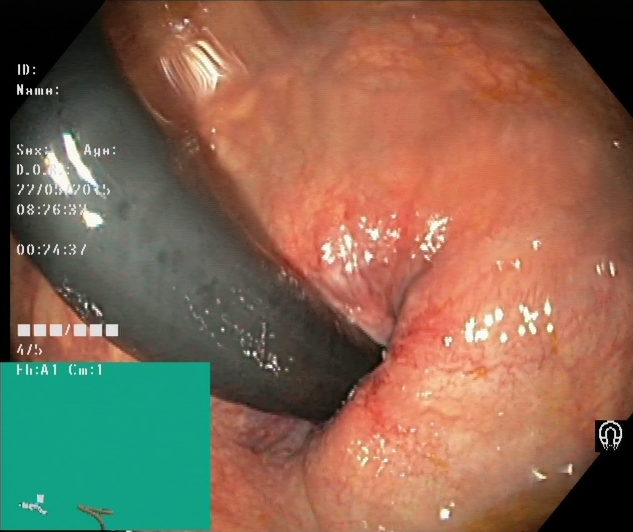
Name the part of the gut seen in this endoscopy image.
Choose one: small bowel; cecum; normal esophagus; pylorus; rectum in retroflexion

rectum in retroflexion